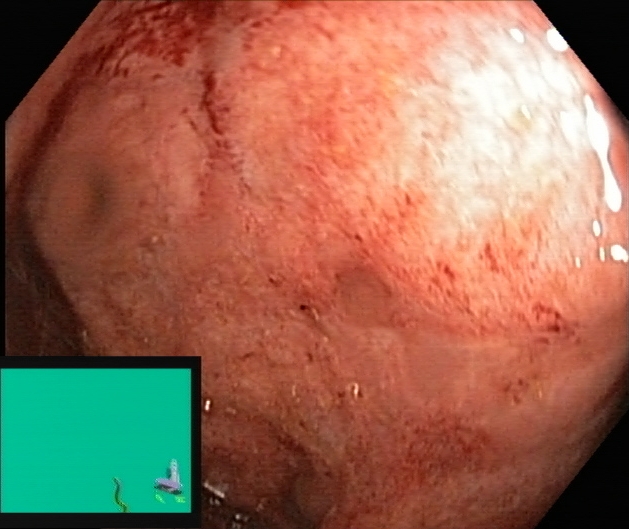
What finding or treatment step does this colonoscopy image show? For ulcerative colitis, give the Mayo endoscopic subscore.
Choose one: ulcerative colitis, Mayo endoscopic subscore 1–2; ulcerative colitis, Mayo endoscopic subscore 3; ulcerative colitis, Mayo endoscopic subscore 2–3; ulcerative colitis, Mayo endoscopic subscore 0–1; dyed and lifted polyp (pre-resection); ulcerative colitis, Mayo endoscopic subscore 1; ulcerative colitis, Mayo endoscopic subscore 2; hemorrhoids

ulcerative colitis, Mayo endoscopic subscore 2